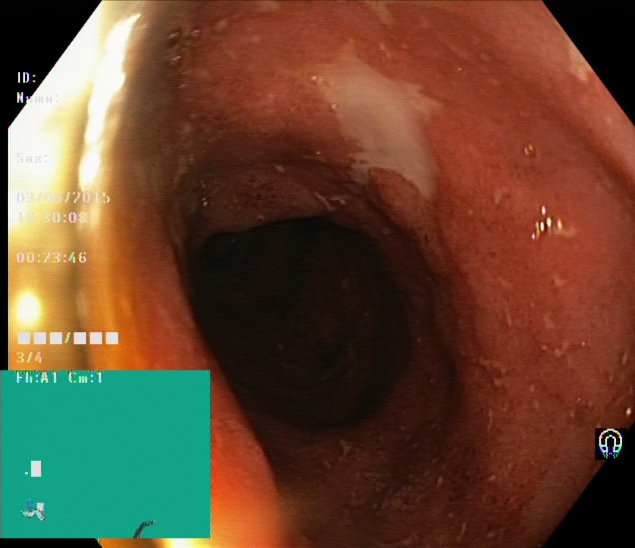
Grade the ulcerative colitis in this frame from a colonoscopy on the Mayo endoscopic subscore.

ulcerative colitis, Mayo endoscopic subscore 3